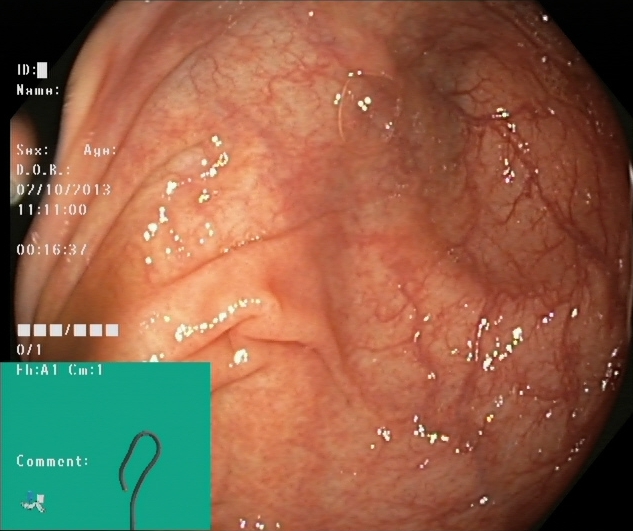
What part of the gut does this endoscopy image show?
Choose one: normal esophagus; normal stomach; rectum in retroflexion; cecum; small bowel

cecum